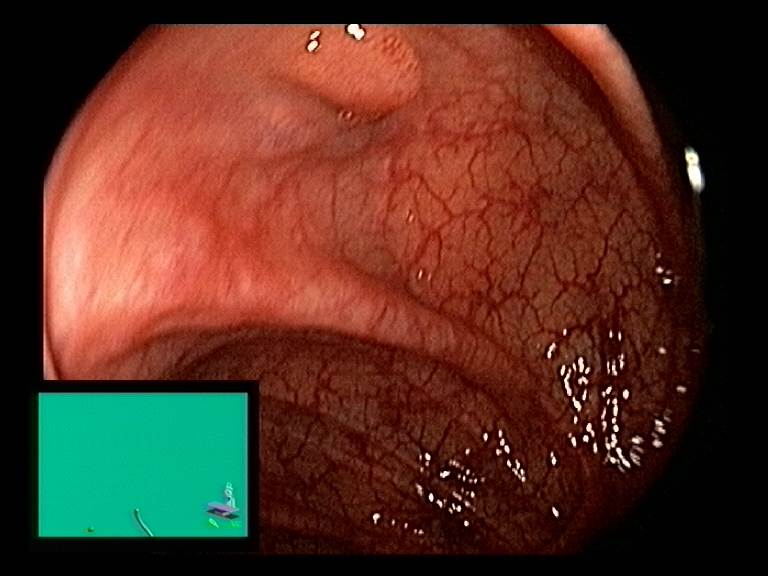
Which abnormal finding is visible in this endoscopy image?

colon polyp